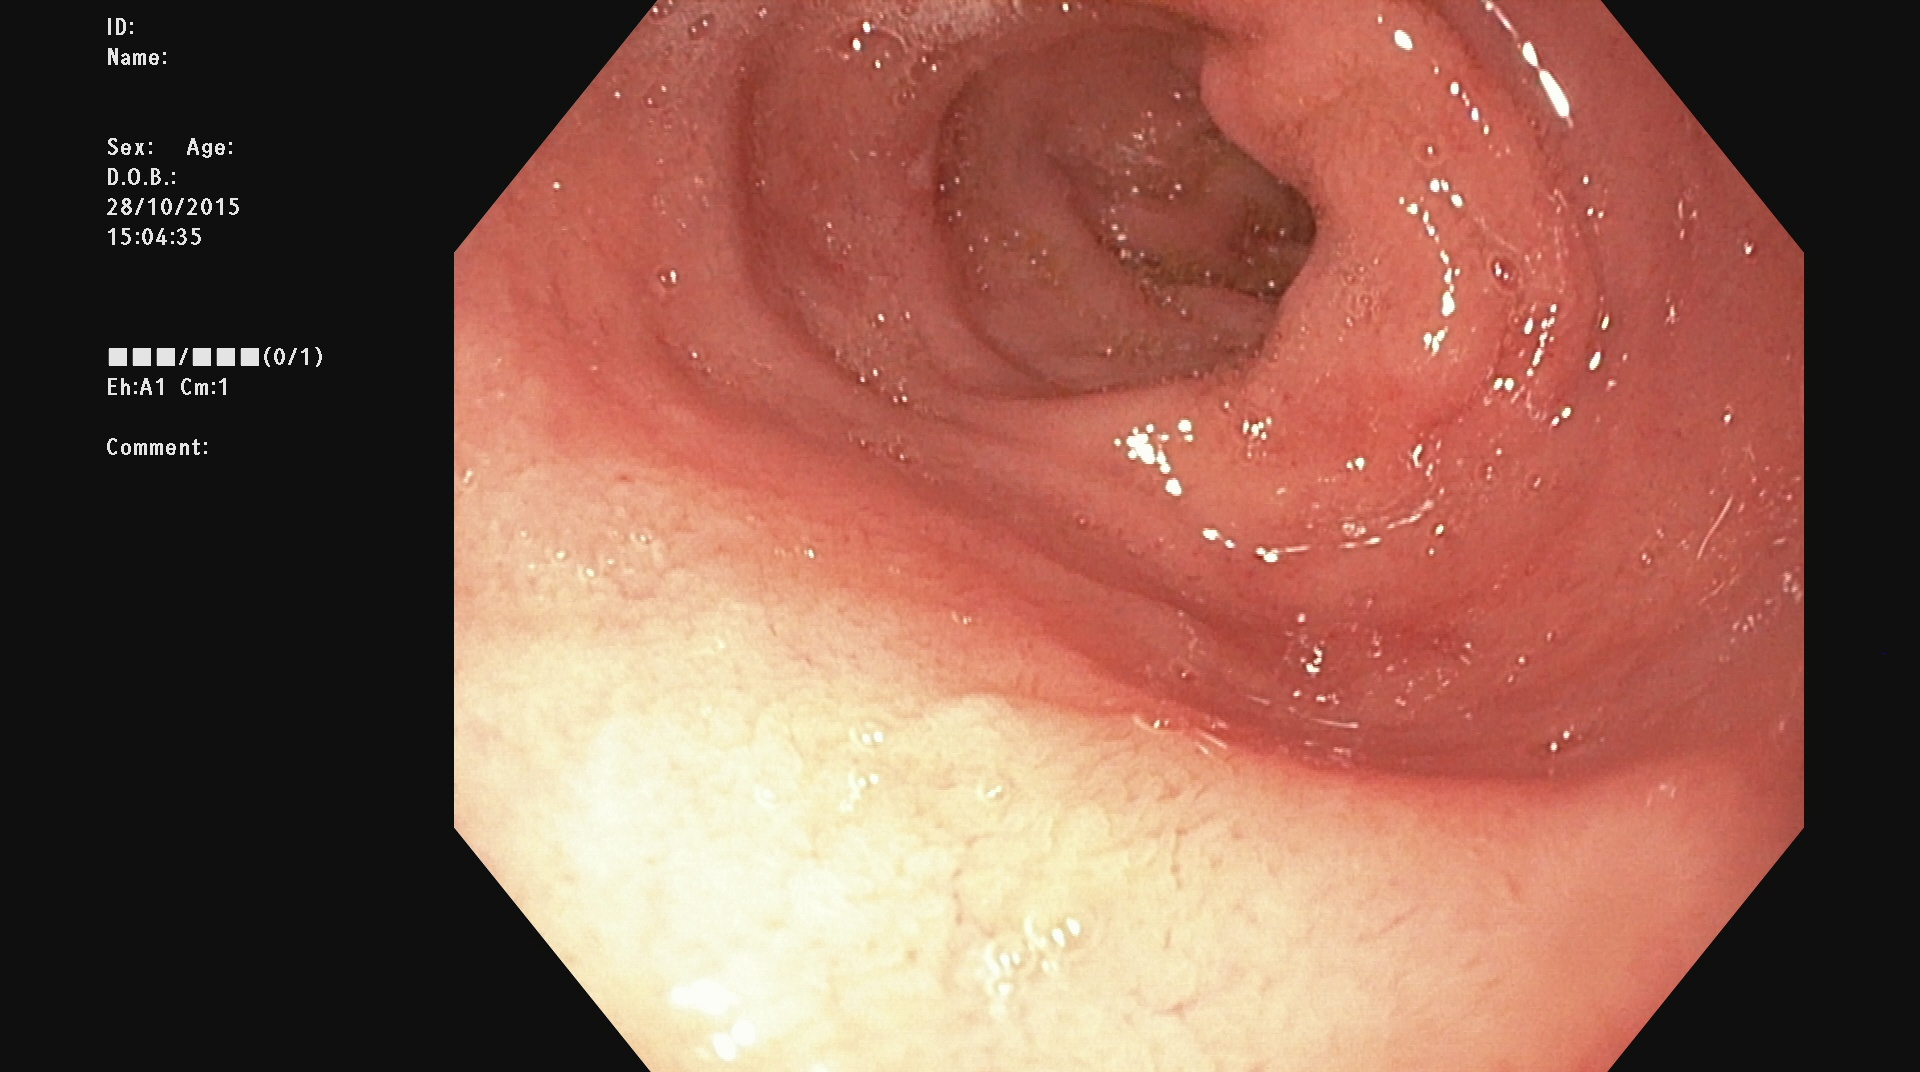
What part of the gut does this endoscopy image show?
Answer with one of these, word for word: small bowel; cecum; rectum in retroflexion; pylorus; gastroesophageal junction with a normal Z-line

small bowel